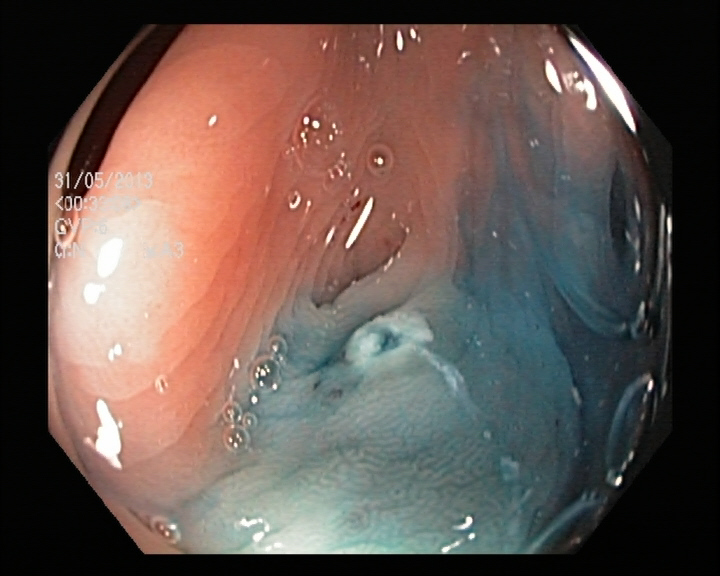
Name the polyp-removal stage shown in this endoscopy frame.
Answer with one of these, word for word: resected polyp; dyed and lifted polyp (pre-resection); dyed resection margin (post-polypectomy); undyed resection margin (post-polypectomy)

dyed resection margin (post-polypectomy)